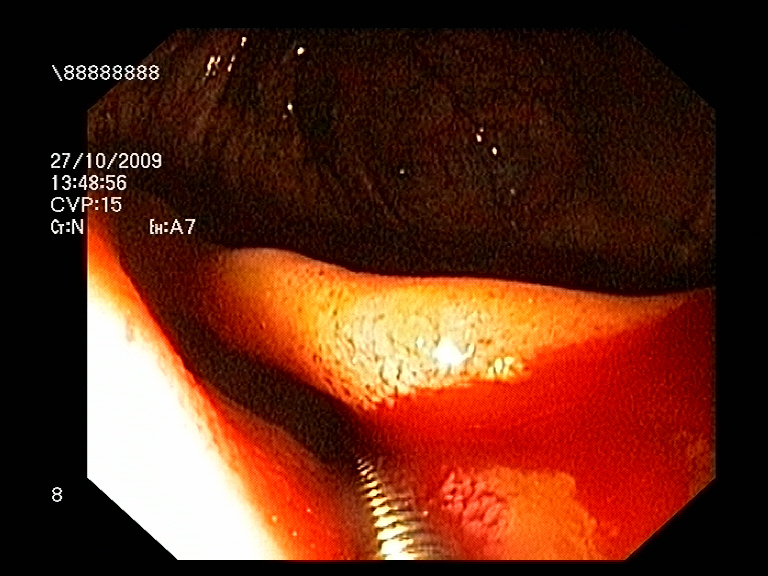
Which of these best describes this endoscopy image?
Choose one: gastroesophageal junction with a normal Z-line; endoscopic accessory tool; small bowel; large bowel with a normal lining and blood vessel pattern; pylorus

endoscopic accessory tool